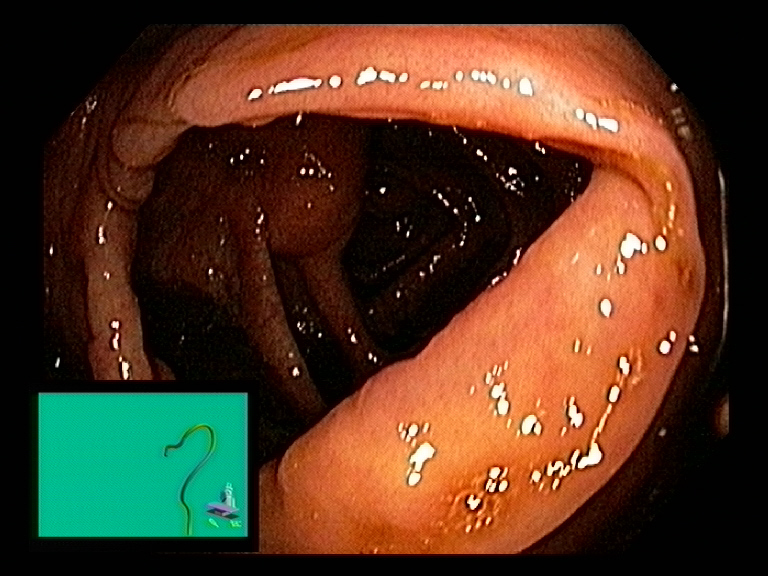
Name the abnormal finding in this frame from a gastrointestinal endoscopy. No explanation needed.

colon polyp